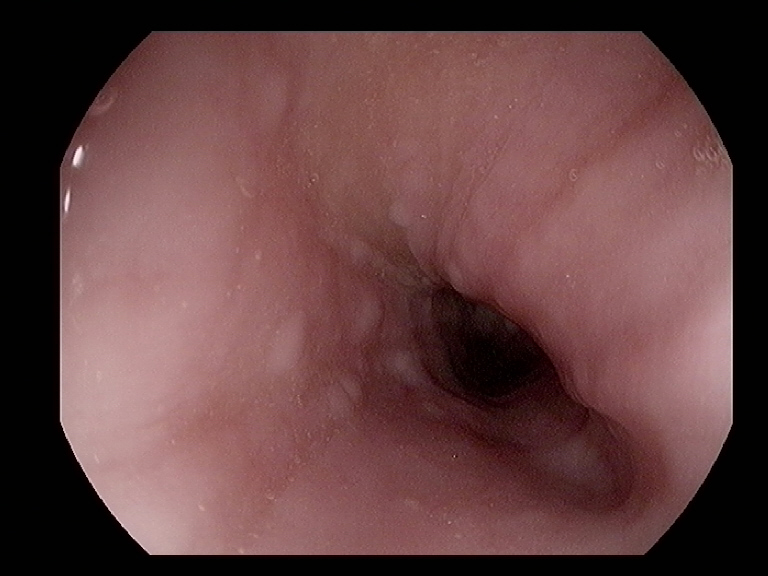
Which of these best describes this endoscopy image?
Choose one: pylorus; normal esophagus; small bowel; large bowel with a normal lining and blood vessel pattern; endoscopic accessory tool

normal esophagus